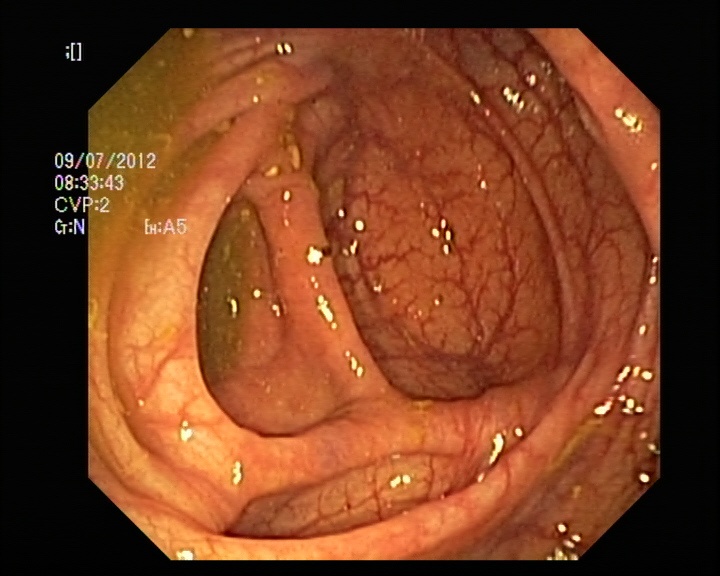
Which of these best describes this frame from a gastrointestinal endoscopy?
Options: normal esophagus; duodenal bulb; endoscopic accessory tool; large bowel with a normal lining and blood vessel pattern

large bowel with a normal lining and blood vessel pattern